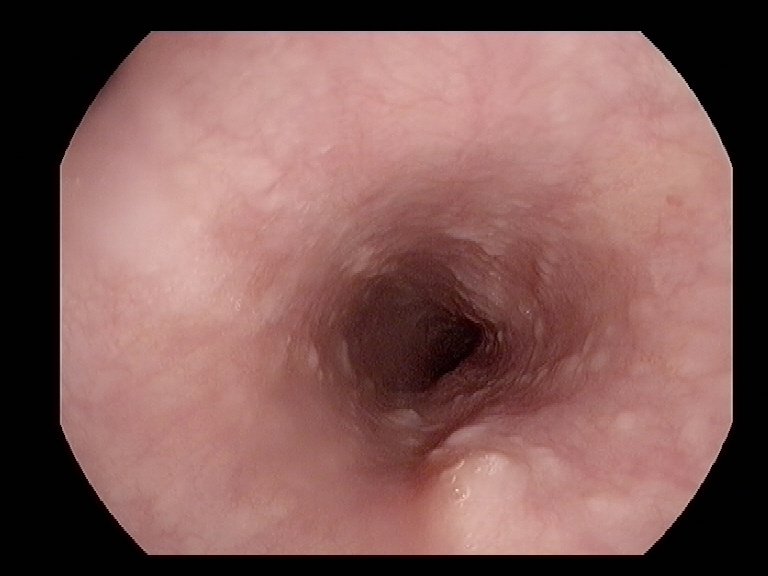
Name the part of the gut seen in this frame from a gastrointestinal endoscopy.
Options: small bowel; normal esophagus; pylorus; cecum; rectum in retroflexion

normal esophagus